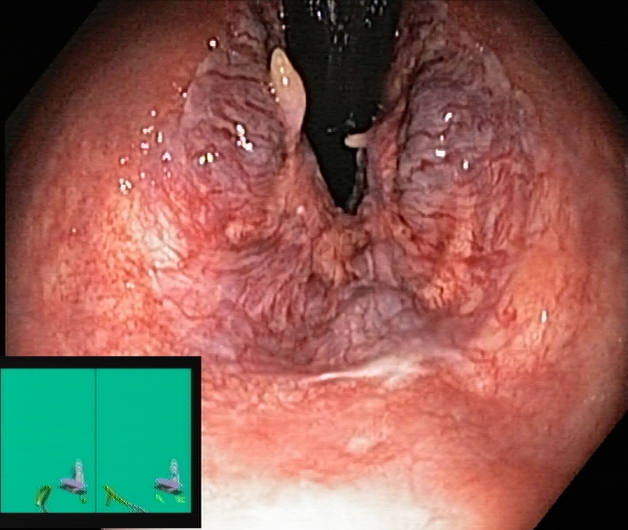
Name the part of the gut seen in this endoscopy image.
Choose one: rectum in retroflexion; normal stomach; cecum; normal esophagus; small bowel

rectum in retroflexion